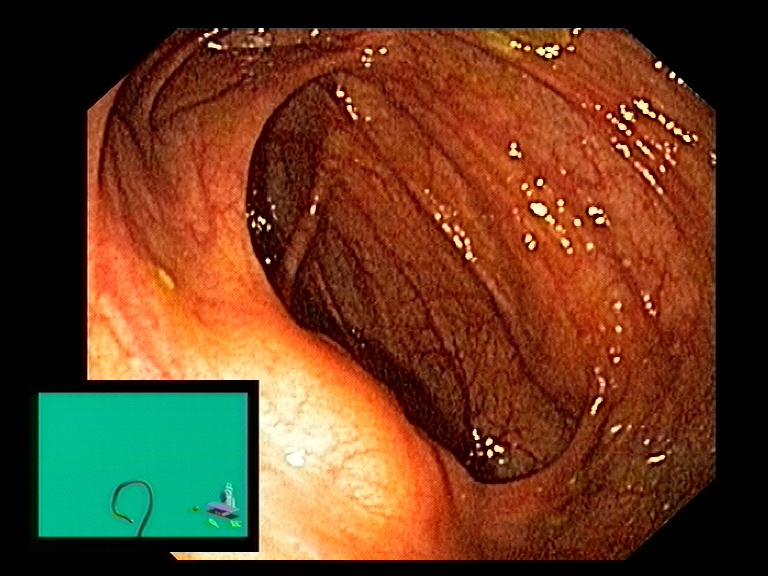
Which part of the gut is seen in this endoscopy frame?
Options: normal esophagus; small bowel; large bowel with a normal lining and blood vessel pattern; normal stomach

large bowel with a normal lining and blood vessel pattern